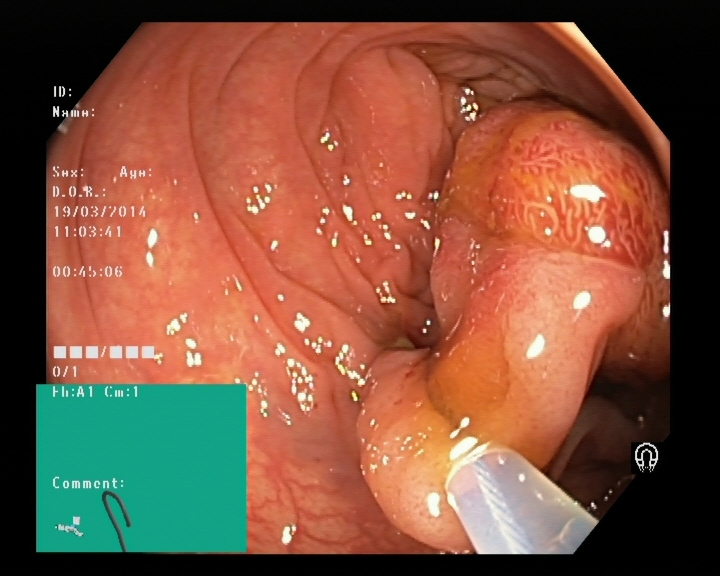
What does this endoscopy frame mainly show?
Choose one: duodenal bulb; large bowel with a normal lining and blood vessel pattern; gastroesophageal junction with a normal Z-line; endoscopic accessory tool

endoscopic accessory tool